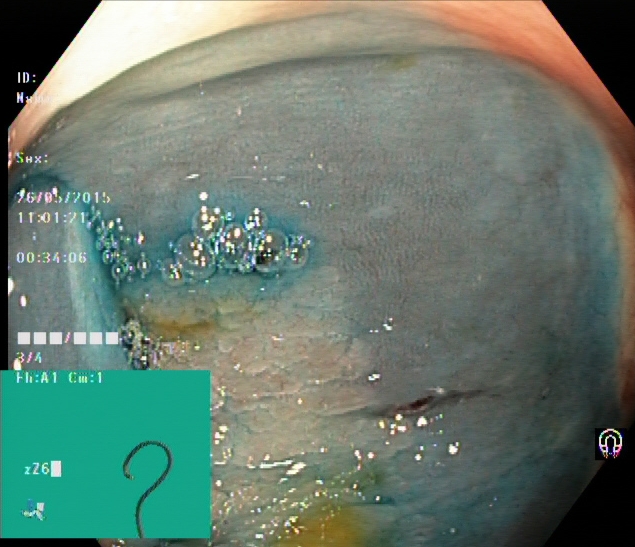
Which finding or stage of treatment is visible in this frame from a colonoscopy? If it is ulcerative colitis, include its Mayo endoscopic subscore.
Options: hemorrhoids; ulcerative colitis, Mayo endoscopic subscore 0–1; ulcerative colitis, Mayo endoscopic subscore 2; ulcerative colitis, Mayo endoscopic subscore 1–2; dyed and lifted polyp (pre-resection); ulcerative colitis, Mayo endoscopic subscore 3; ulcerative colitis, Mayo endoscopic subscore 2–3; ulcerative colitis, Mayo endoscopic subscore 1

dyed and lifted polyp (pre-resection)